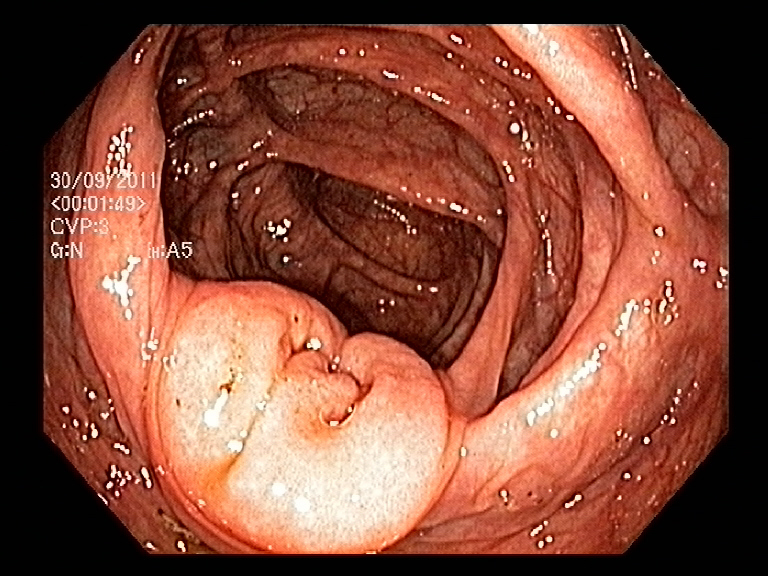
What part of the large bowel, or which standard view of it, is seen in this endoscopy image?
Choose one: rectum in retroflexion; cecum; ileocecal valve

ileocecal valve